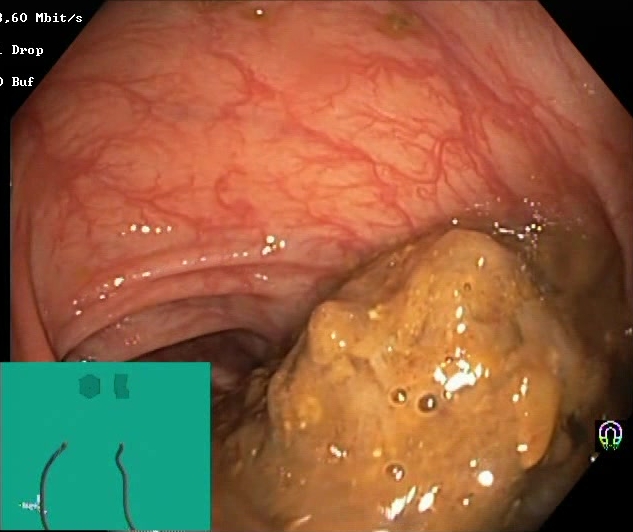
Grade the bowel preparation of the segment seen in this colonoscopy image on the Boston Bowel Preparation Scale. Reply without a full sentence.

Boston Bowel Preparation Scale score 0–1 (inadequate preparation)